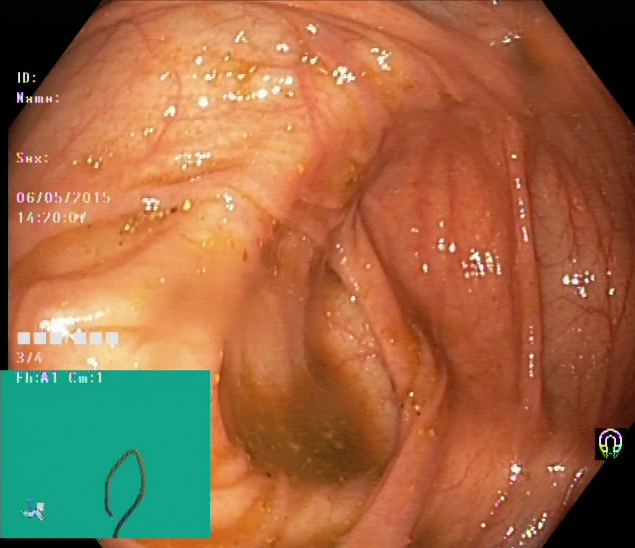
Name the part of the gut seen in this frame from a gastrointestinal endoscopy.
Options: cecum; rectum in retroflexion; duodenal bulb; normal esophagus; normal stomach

cecum